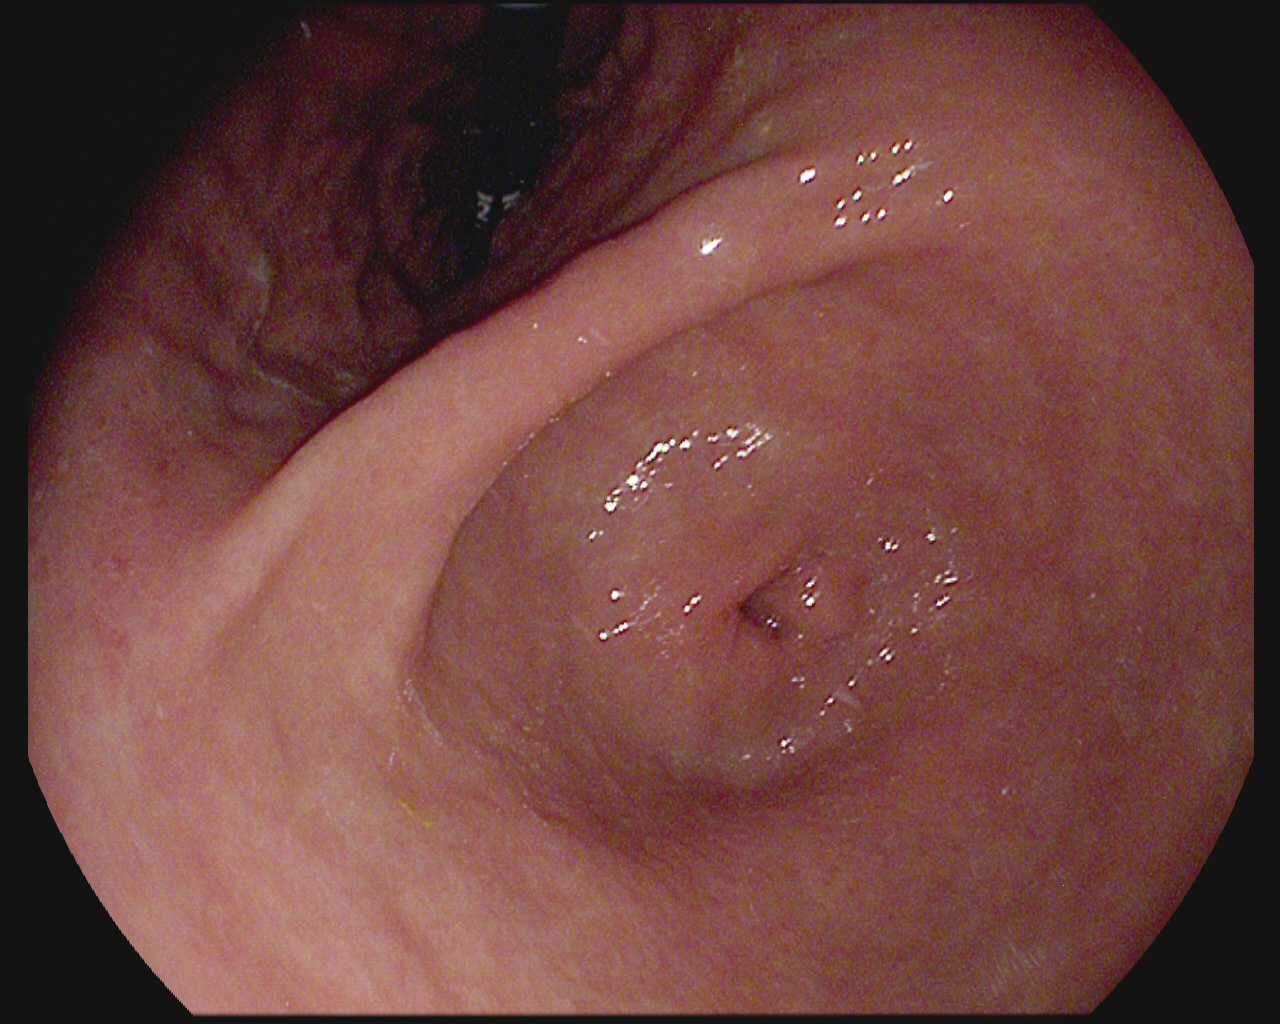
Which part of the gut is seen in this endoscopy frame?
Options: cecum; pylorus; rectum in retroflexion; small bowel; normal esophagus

pylorus